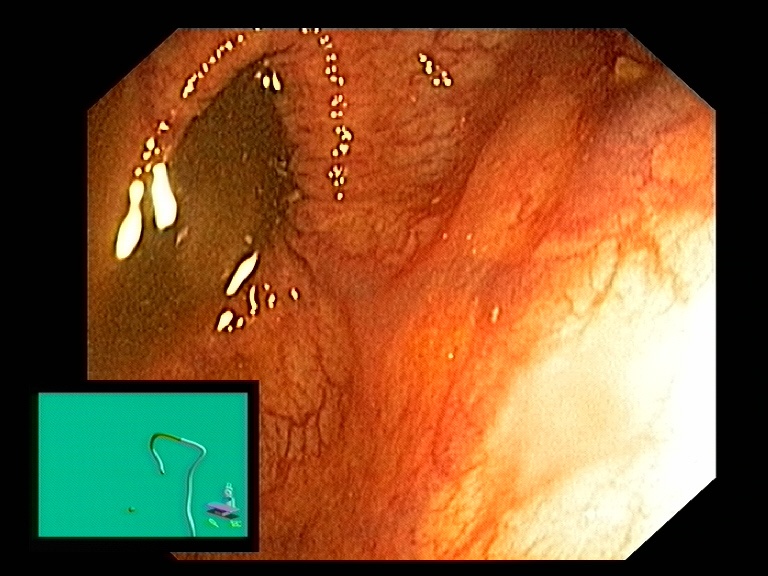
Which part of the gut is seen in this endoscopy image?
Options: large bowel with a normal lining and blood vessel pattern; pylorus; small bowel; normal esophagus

large bowel with a normal lining and blood vessel pattern